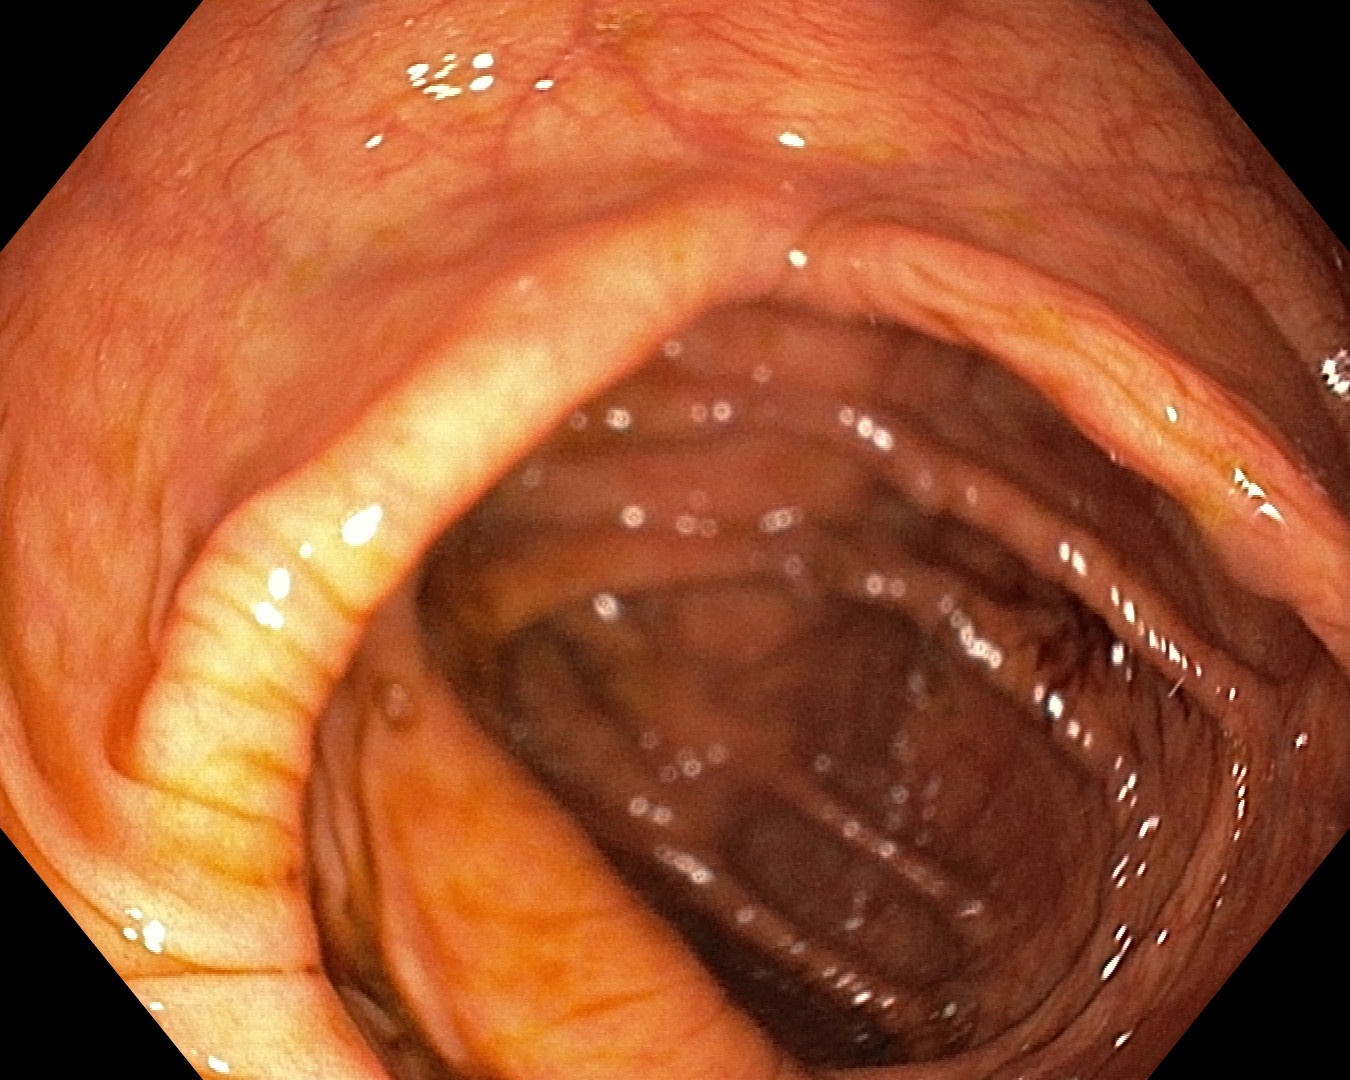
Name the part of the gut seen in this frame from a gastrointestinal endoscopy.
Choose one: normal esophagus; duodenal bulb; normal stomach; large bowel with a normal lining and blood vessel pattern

large bowel with a normal lining and blood vessel pattern